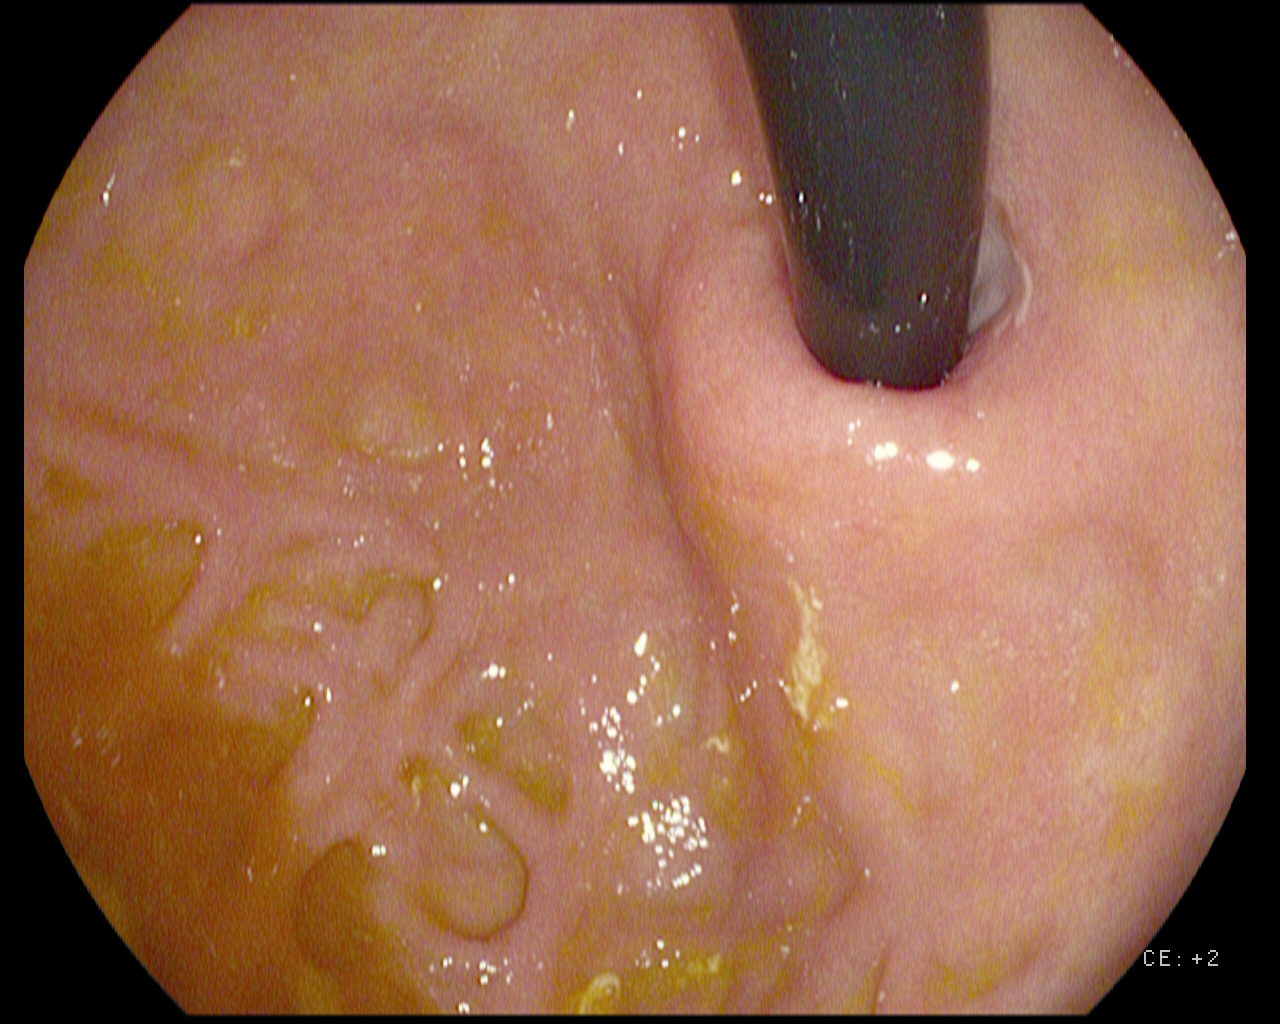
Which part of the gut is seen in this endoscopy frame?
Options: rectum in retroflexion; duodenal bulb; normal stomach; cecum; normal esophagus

normal stomach